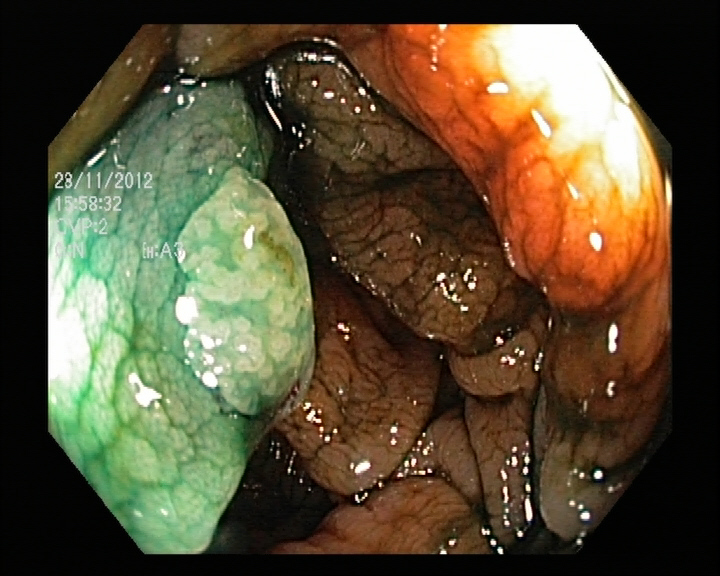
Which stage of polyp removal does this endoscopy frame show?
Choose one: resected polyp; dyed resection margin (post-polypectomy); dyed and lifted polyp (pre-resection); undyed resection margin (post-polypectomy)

dyed and lifted polyp (pre-resection)